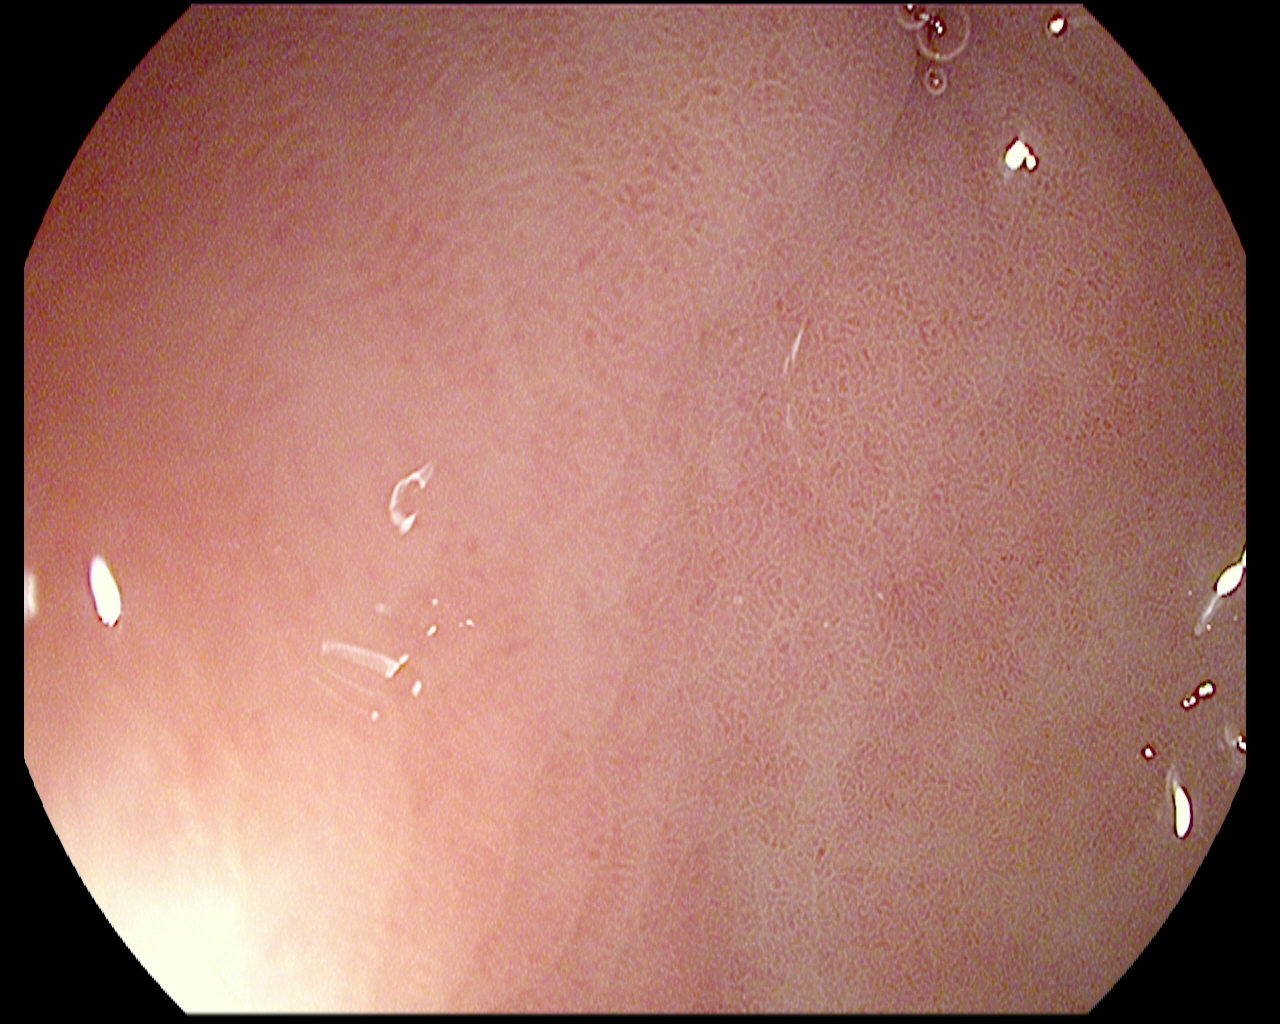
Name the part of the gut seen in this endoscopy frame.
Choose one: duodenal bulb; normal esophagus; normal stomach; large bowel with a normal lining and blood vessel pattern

normal stomach